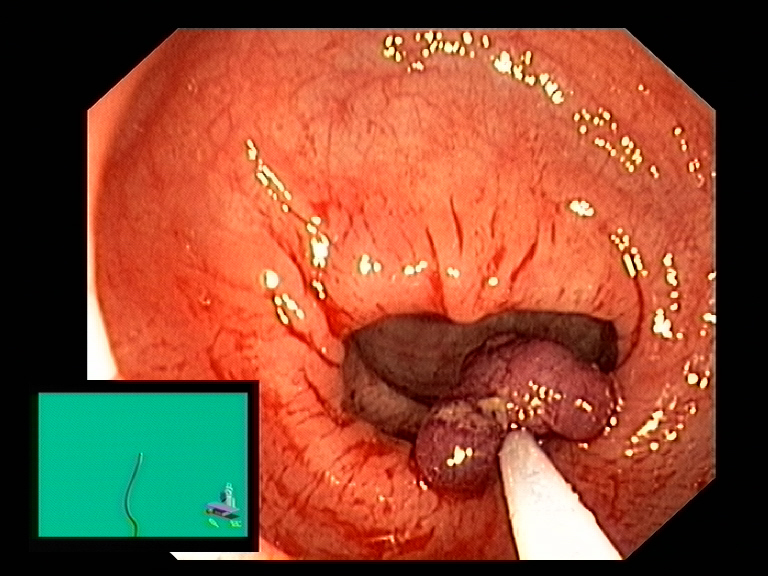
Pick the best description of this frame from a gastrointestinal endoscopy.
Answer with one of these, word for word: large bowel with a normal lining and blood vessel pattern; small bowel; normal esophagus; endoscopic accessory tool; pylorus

endoscopic accessory tool